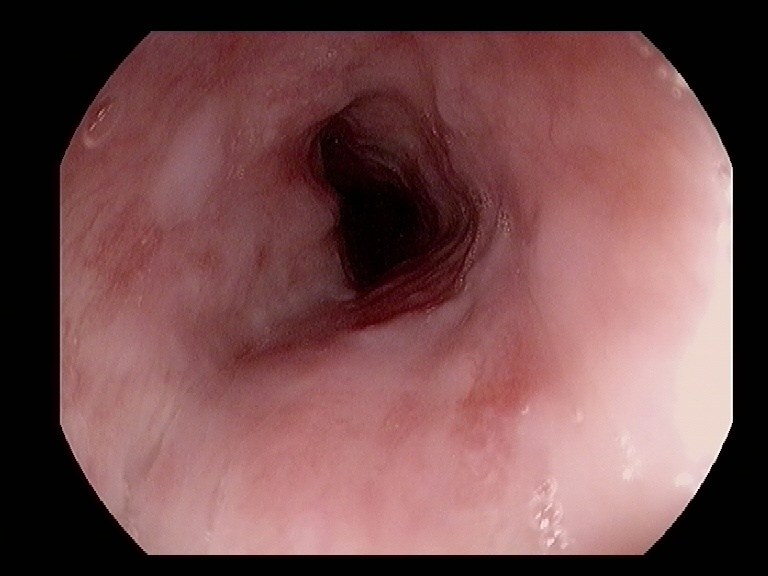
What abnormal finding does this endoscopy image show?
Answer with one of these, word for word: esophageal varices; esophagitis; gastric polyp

esophagitis